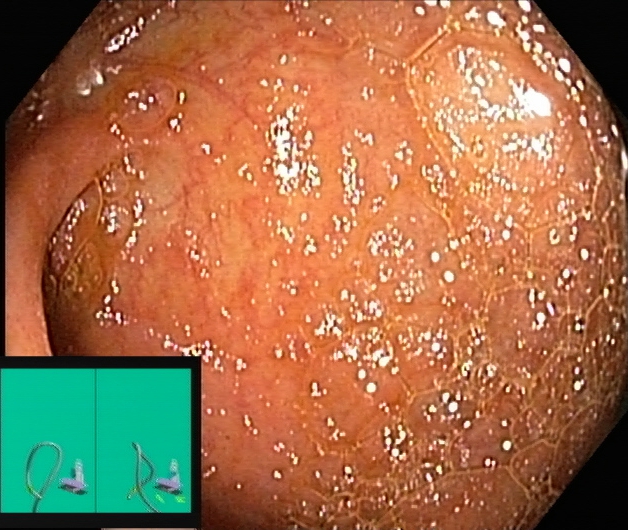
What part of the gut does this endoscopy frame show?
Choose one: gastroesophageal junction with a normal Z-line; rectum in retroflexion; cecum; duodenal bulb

cecum